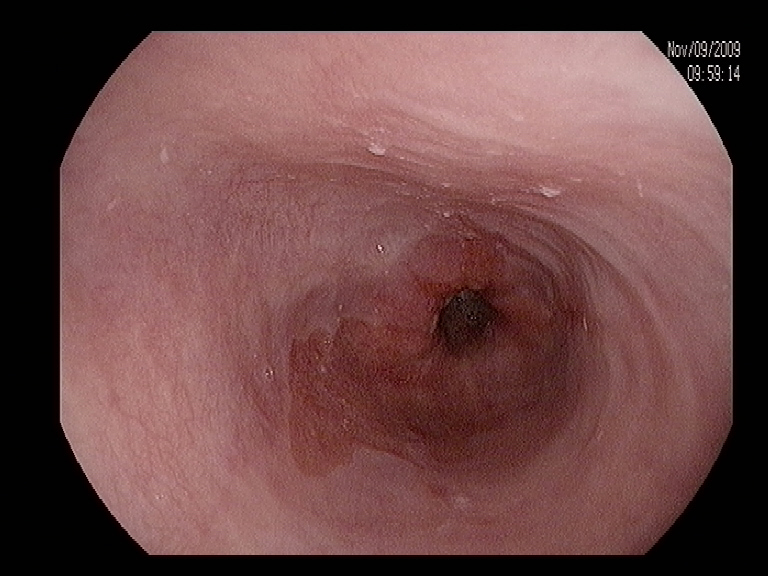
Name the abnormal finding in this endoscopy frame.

Barrett's esophagus